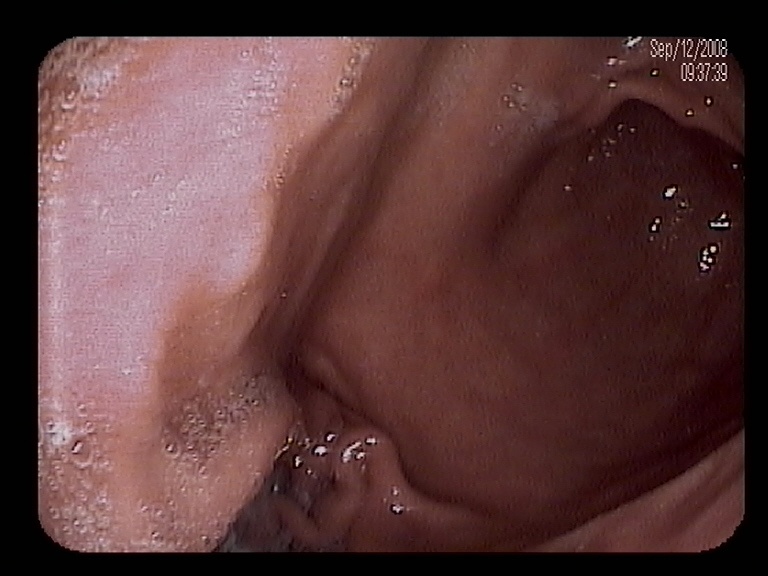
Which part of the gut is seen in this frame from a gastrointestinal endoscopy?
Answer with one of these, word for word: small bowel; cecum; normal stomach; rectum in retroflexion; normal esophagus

normal stomach